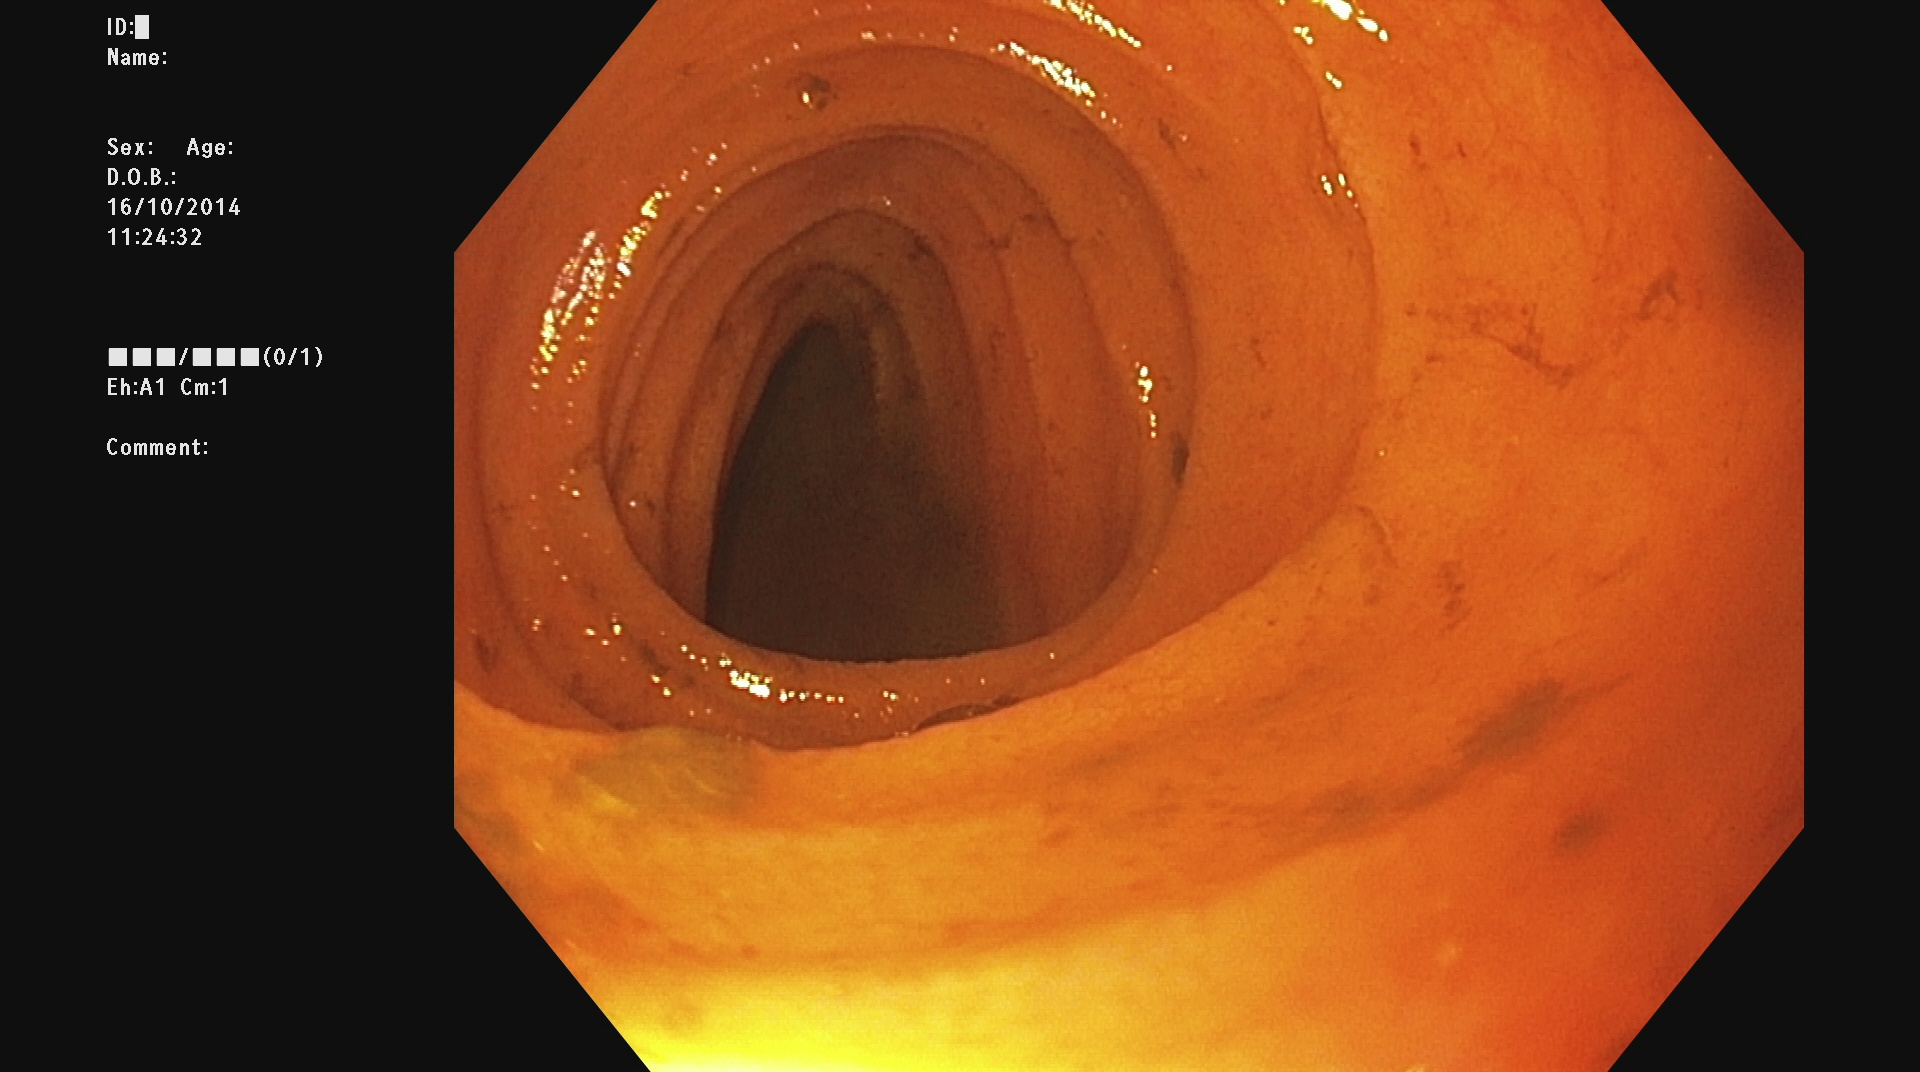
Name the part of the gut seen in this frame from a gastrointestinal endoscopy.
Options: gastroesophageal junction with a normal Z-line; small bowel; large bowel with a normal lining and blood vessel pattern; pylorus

large bowel with a normal lining and blood vessel pattern